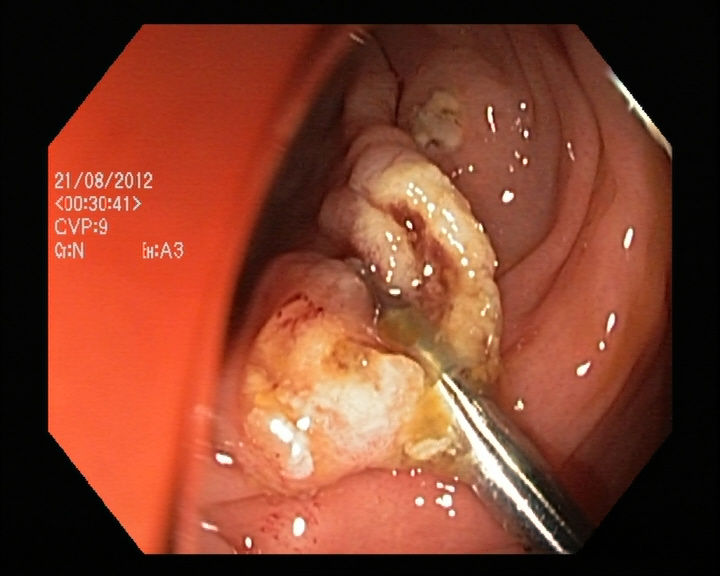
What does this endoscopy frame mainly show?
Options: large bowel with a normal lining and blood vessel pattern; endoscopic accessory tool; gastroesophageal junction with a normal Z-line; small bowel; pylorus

endoscopic accessory tool